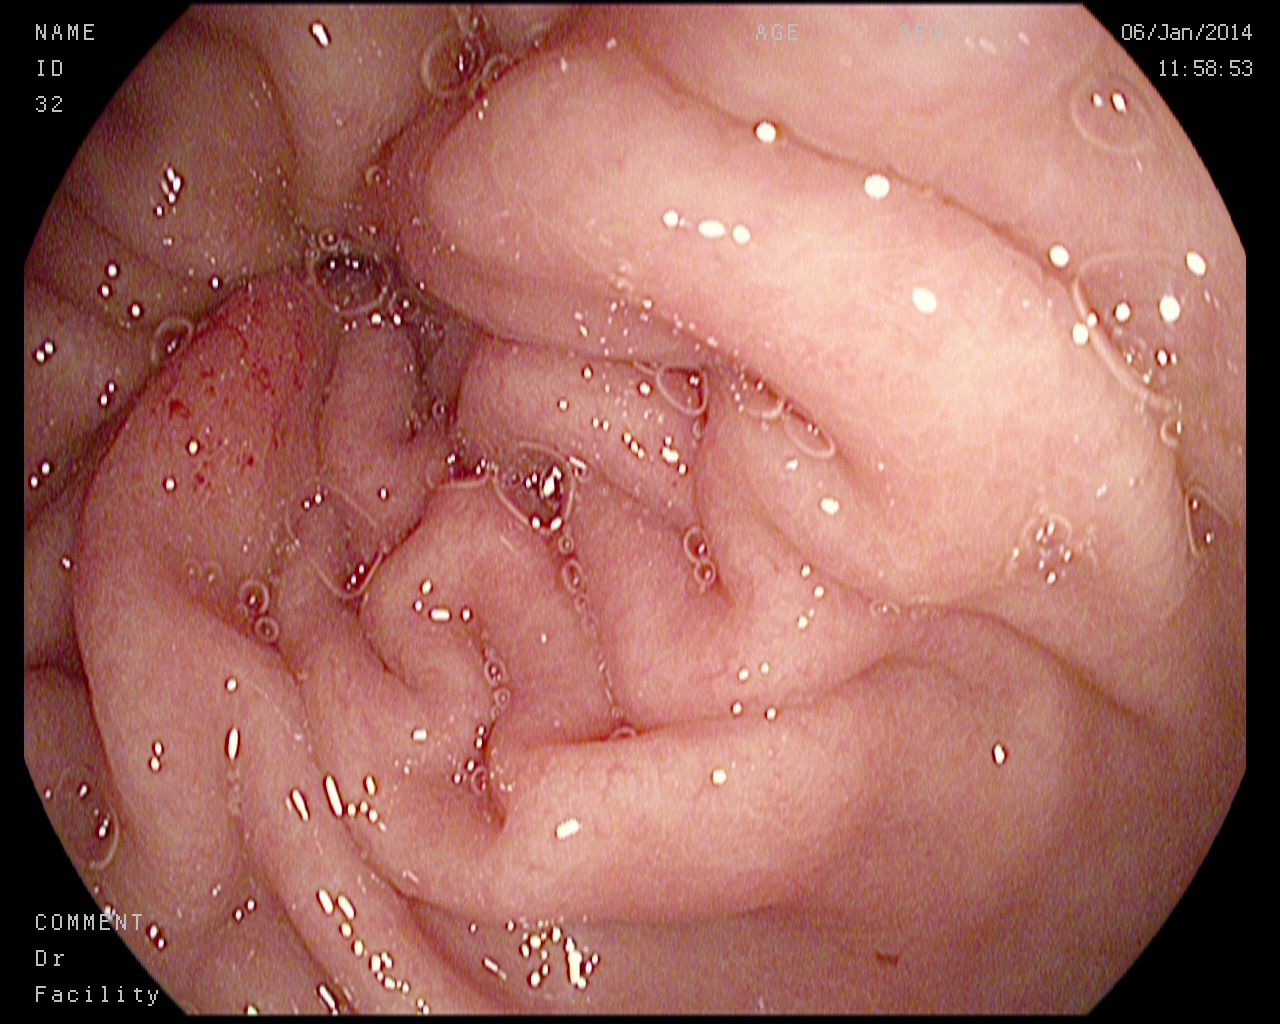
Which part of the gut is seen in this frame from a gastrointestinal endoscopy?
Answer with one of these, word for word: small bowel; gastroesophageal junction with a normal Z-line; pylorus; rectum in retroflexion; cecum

pylorus